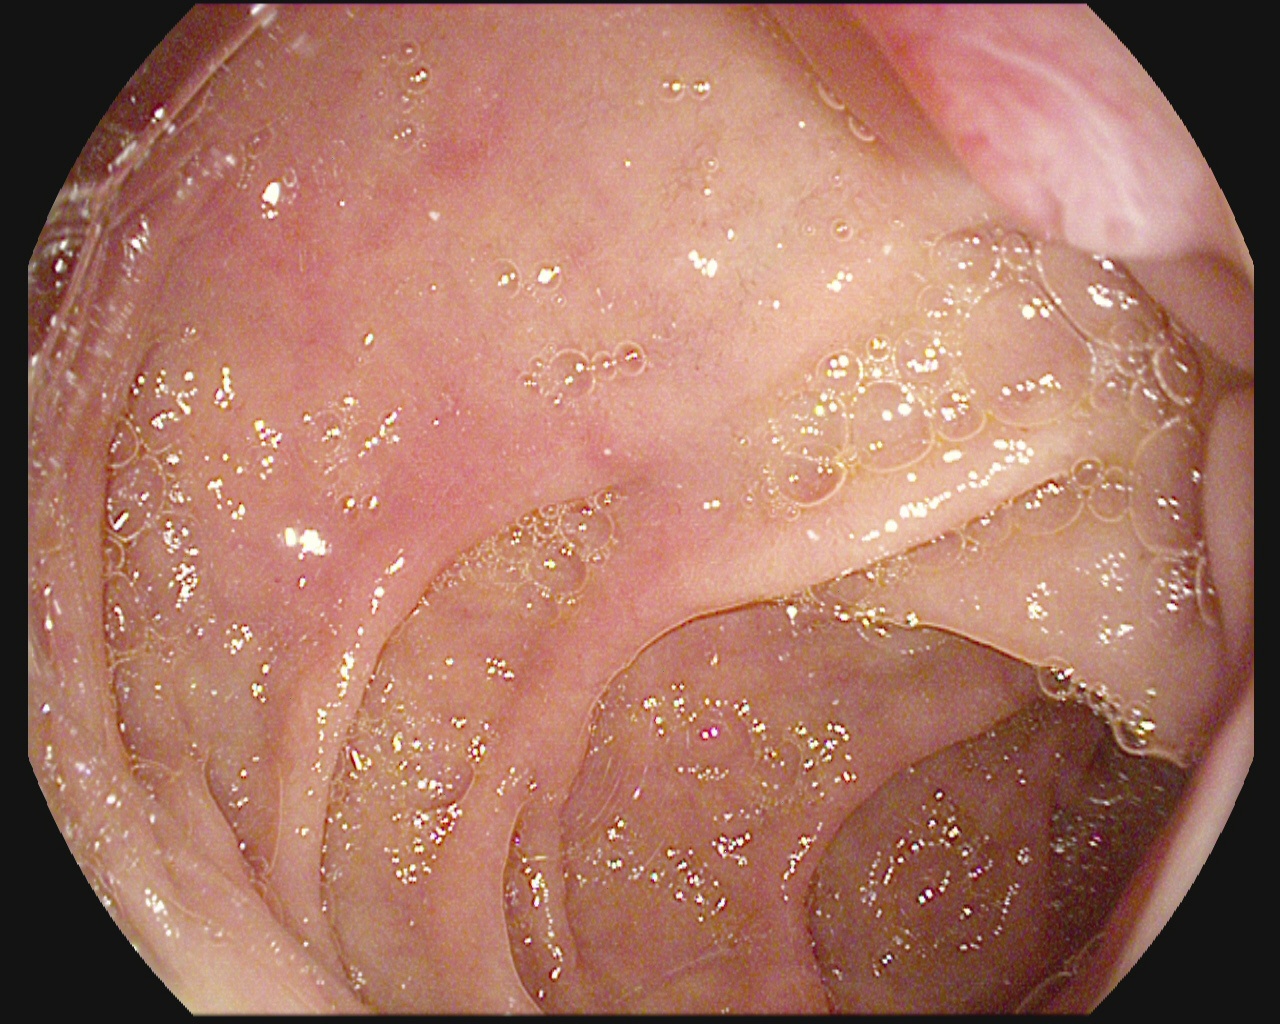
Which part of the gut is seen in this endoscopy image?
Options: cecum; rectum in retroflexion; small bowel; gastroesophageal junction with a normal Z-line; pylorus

small bowel